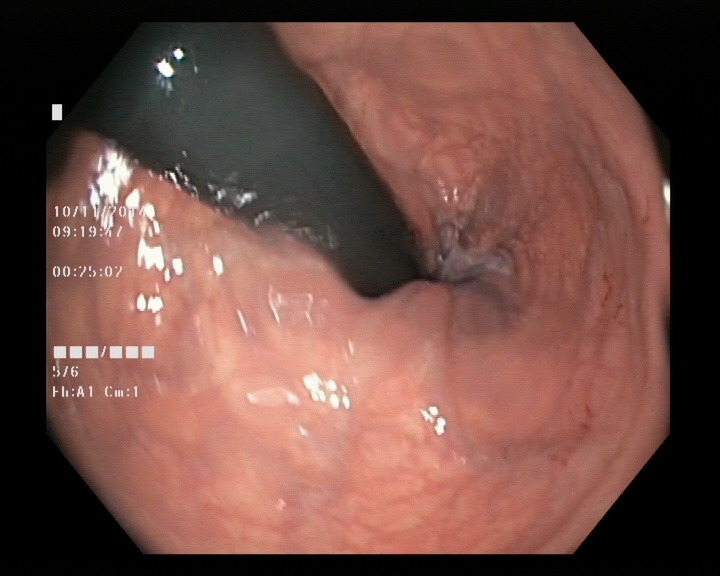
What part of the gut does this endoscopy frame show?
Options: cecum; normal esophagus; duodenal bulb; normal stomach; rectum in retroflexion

normal stomach